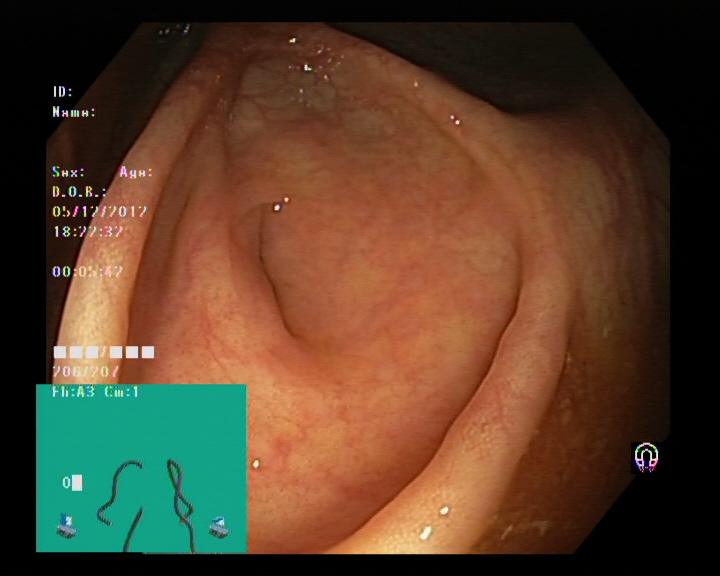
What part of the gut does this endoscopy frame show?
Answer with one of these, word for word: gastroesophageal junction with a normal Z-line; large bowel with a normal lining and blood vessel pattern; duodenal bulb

large bowel with a normal lining and blood vessel pattern